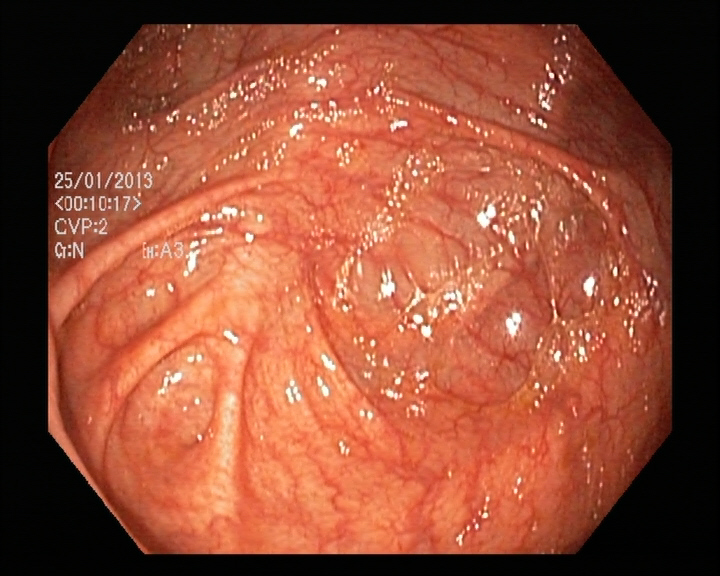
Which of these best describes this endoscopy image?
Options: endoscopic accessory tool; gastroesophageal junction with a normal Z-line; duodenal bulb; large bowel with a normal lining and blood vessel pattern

large bowel with a normal lining and blood vessel pattern